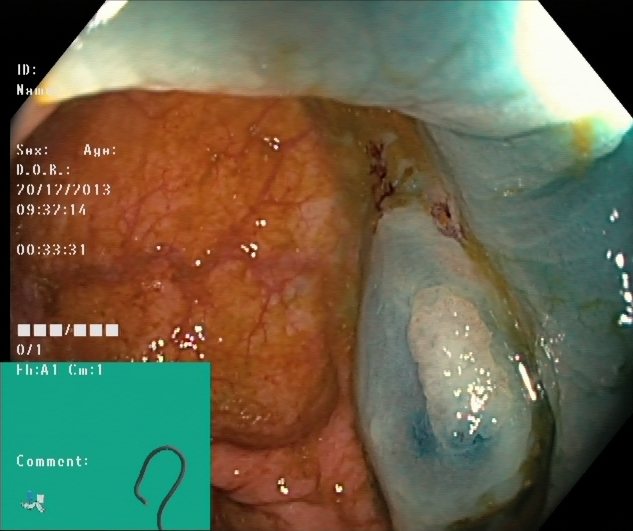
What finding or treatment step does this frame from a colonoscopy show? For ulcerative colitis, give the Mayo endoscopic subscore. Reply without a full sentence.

dyed and lifted polyp (pre-resection)